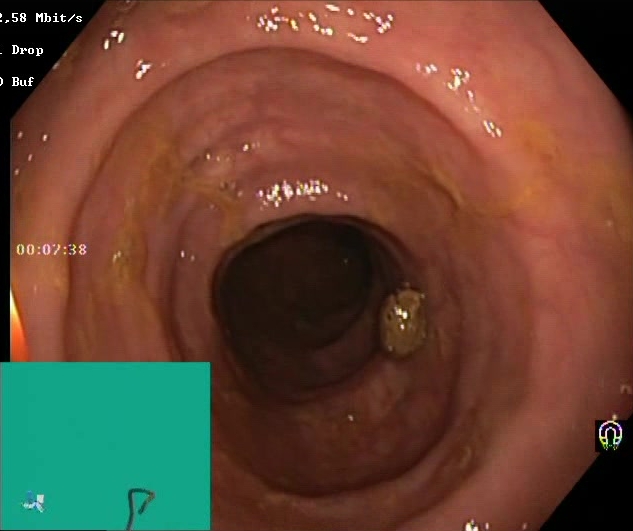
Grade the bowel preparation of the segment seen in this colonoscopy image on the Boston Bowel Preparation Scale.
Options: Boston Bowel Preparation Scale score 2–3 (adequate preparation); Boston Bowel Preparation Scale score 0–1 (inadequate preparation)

Boston Bowel Preparation Scale score 2–3 (adequate preparation)